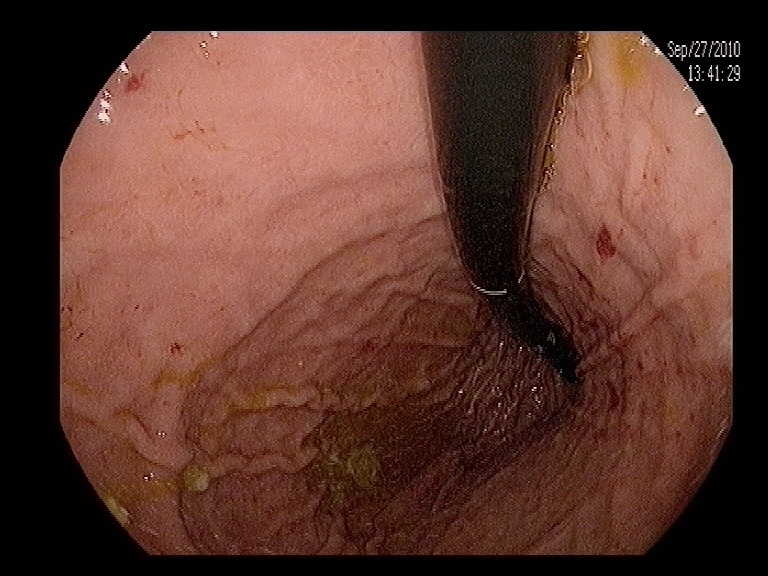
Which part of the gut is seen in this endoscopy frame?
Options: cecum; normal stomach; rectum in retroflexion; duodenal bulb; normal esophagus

normal stomach